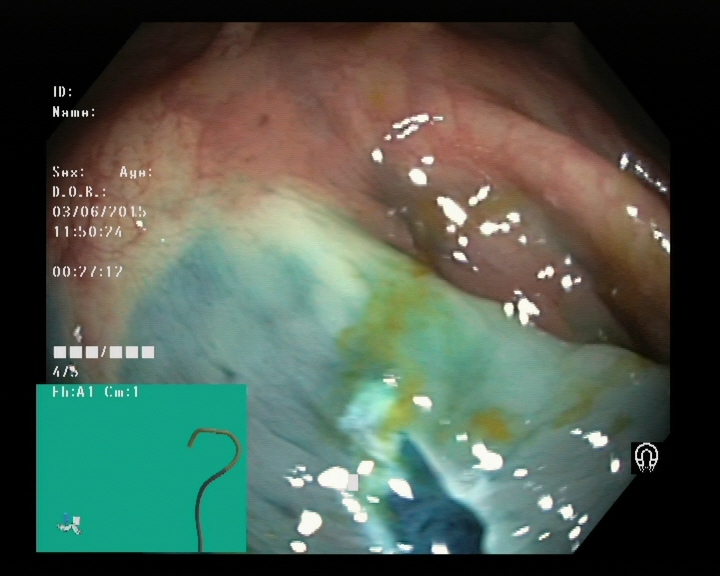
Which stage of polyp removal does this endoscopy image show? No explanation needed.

dyed resection margin (post-polypectomy)